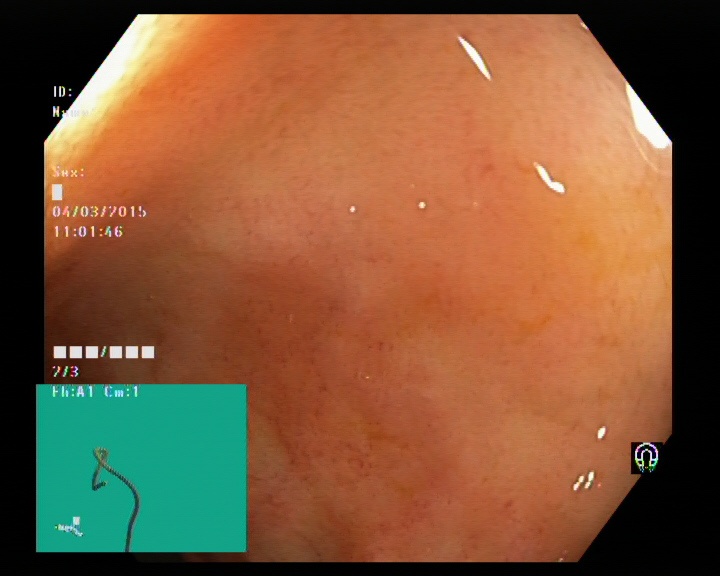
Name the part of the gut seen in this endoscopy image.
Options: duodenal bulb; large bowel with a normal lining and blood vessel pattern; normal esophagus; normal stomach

large bowel with a normal lining and blood vessel pattern